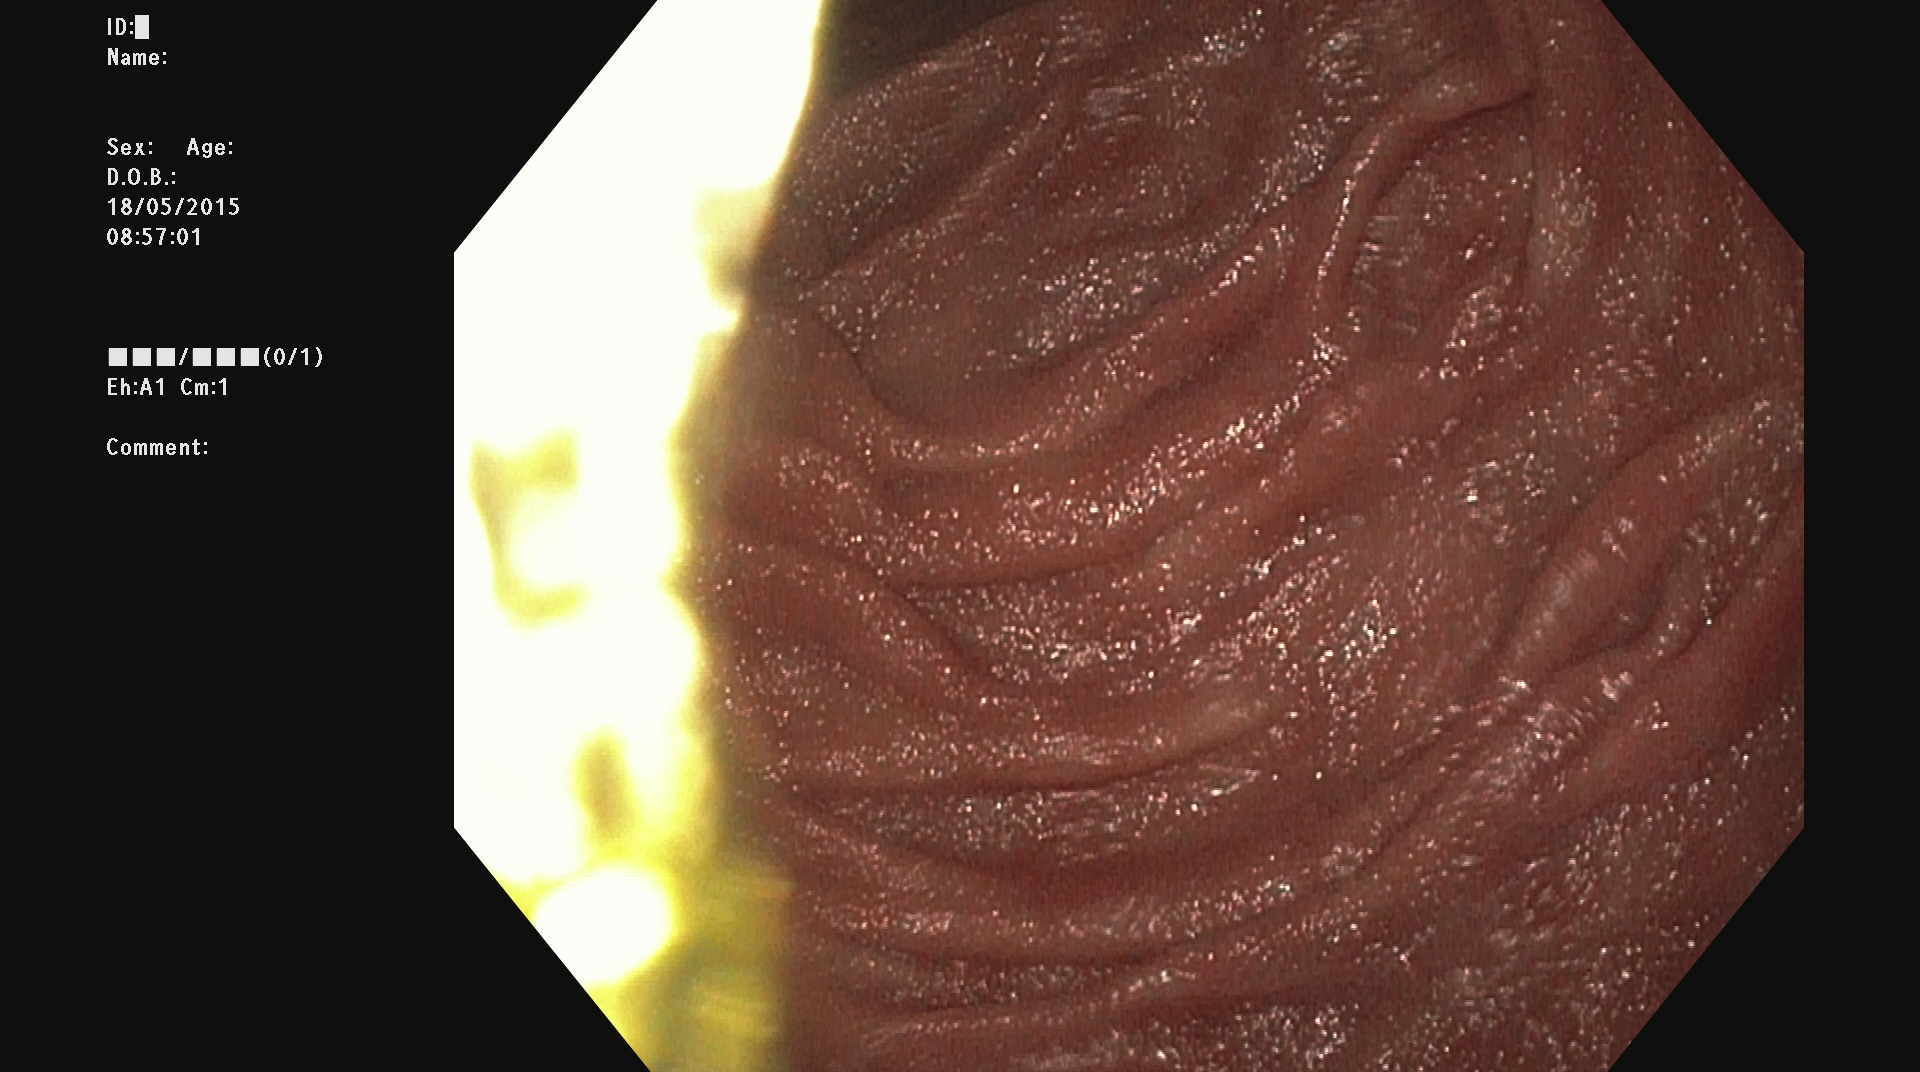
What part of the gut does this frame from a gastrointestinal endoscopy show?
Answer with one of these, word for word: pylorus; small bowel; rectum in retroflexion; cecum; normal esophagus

small bowel